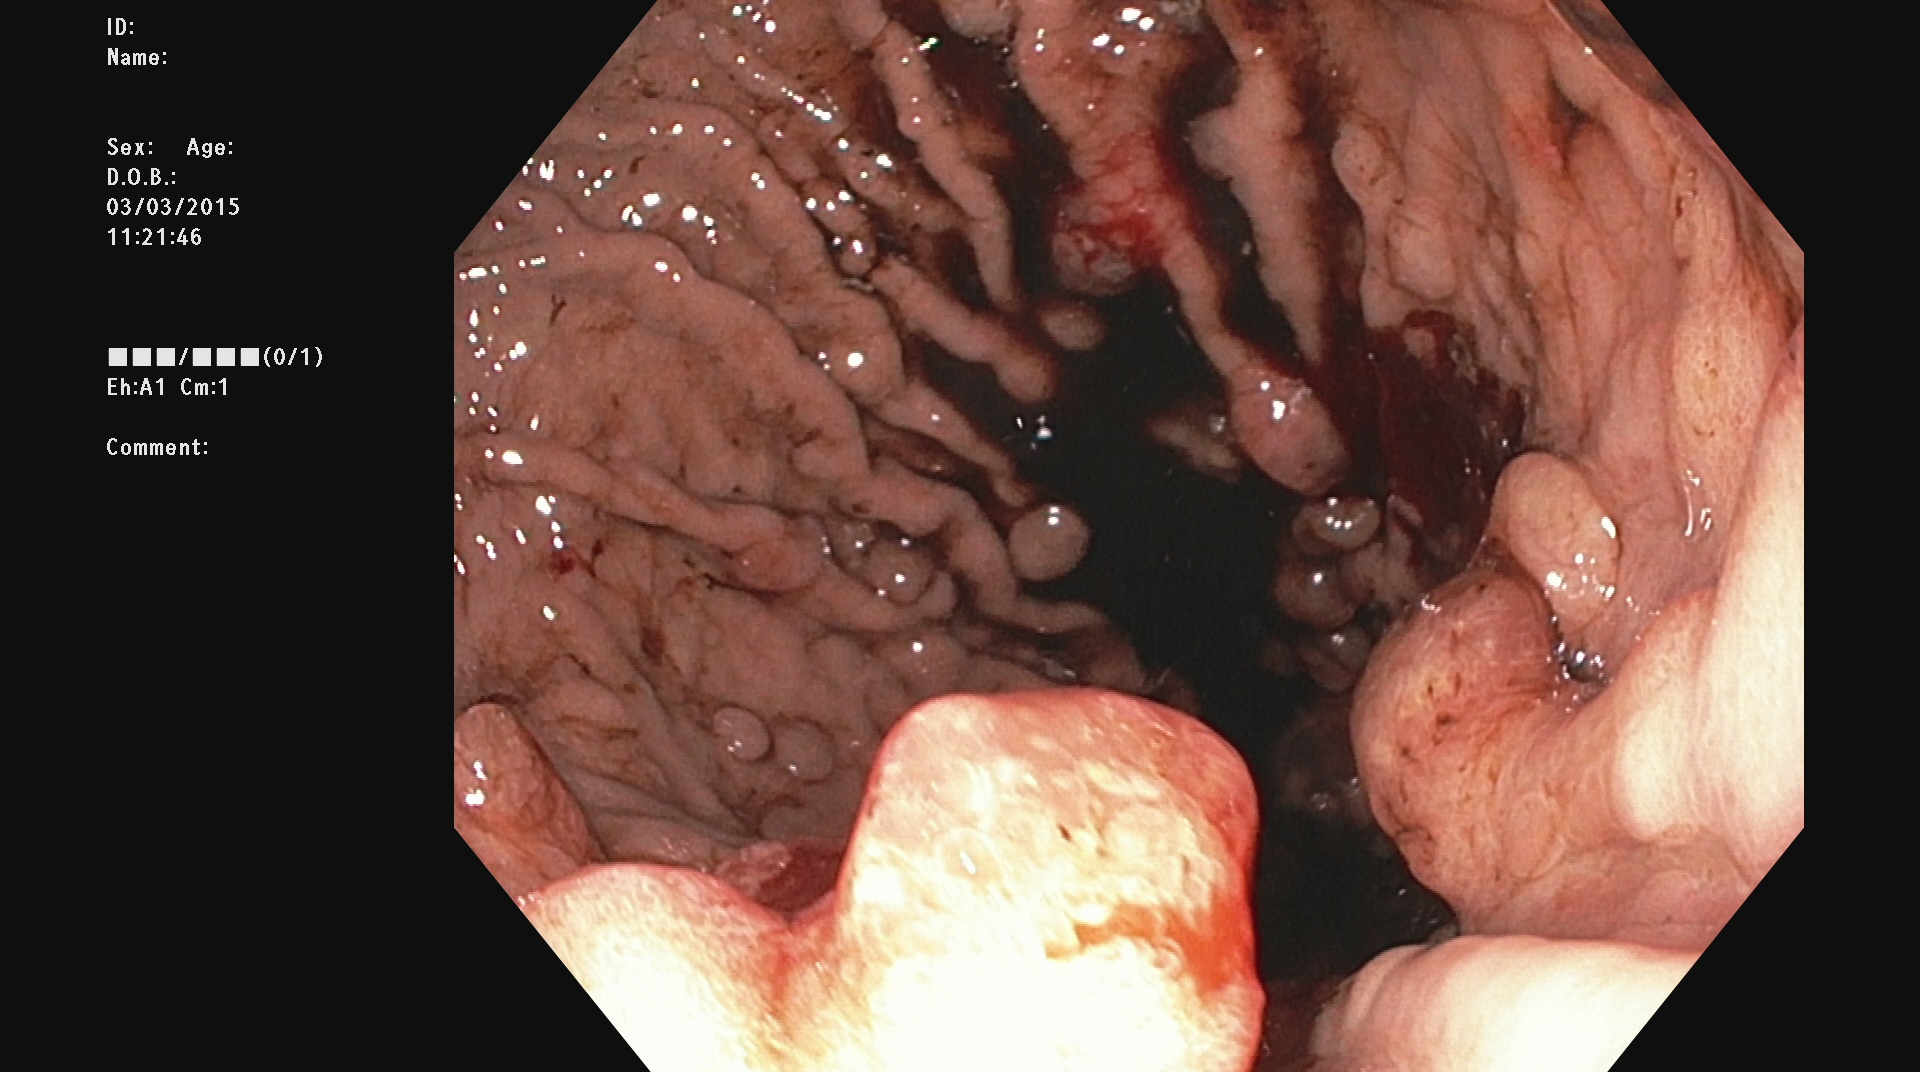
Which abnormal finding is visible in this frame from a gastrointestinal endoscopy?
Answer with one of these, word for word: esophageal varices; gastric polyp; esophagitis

gastric polyp